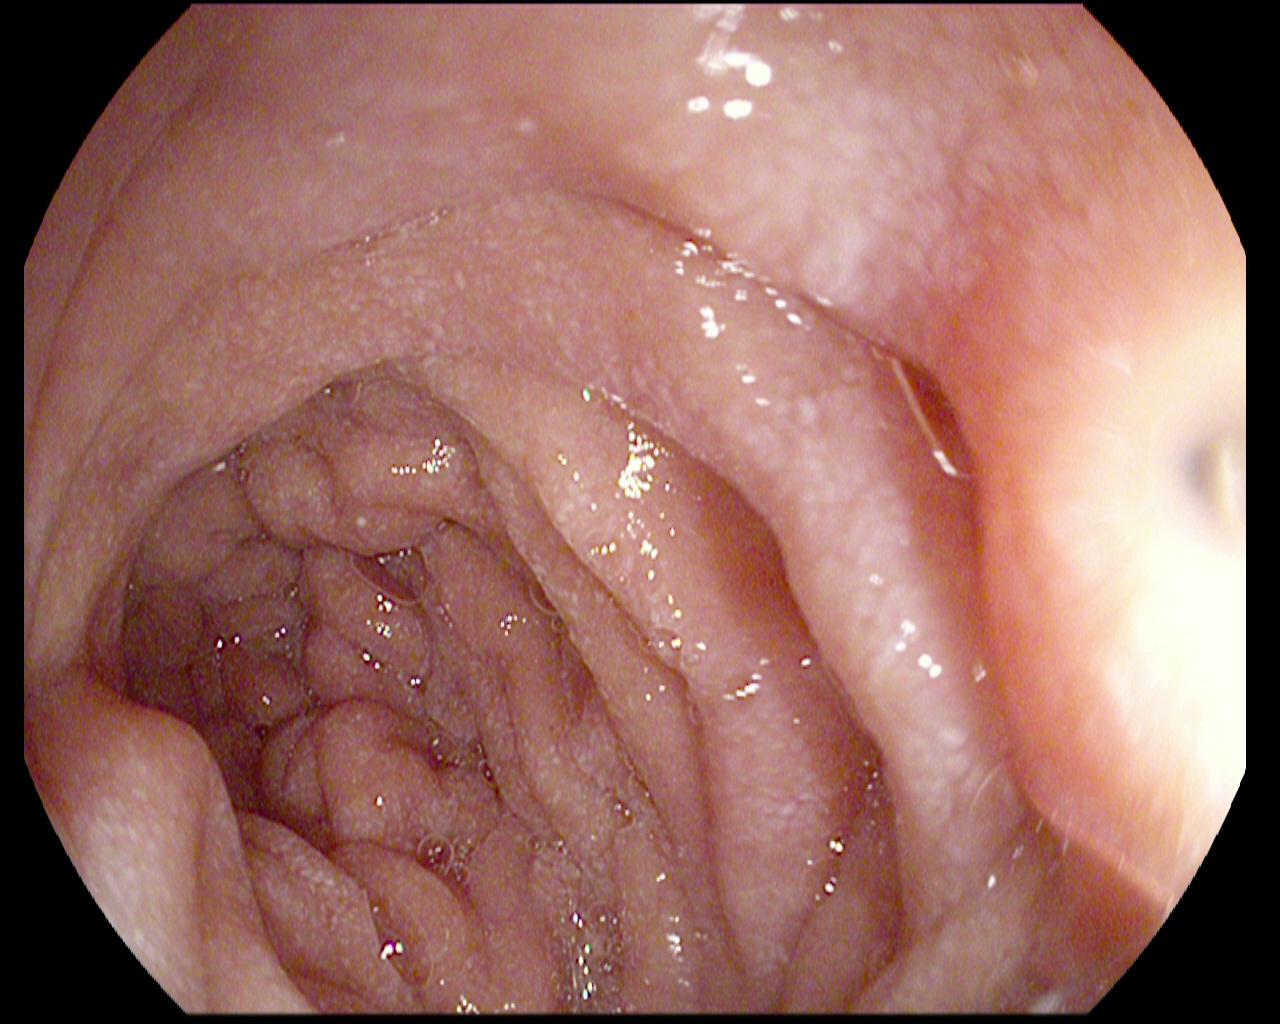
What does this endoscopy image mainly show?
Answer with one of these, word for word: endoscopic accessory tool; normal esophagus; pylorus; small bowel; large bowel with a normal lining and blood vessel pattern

small bowel